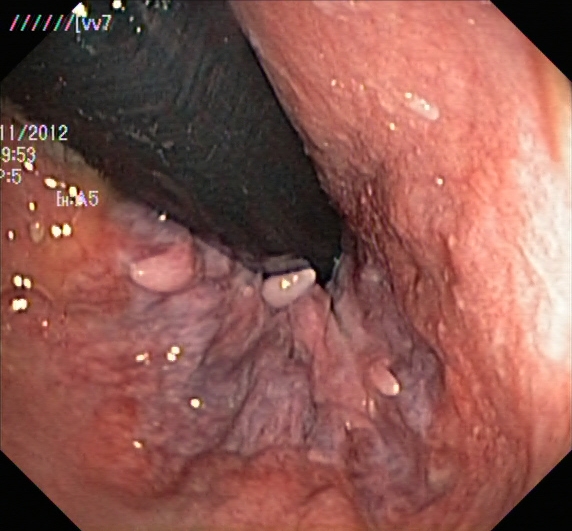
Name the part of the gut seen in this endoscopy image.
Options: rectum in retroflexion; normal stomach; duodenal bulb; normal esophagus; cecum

rectum in retroflexion